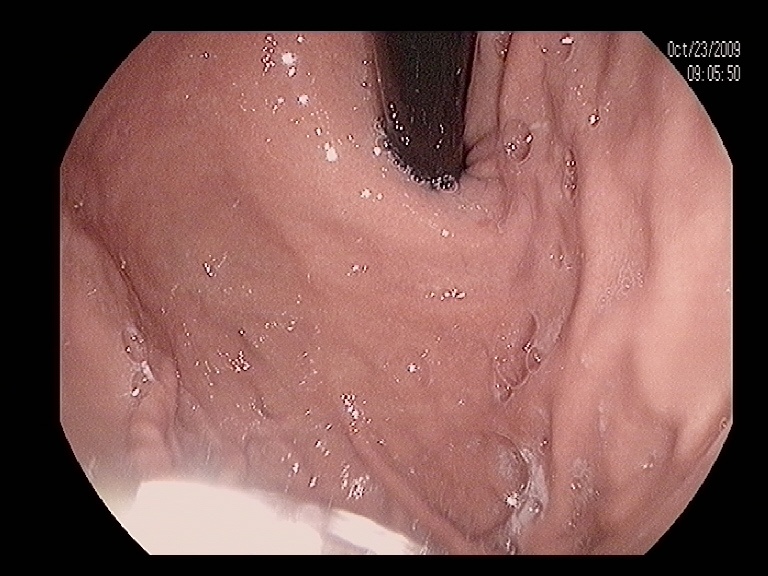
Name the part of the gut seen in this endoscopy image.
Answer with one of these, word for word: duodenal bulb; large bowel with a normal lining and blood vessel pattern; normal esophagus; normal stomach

normal stomach